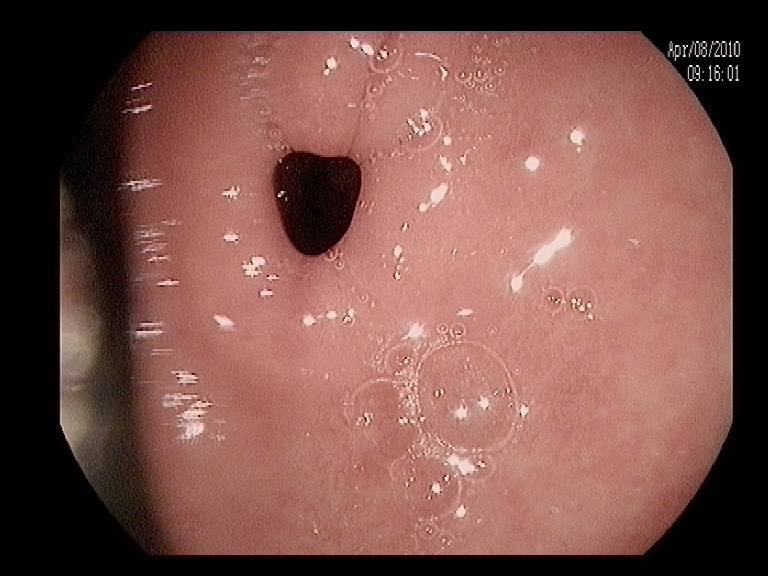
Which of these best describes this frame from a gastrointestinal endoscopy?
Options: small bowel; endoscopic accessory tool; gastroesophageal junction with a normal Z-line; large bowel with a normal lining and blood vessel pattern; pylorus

pylorus